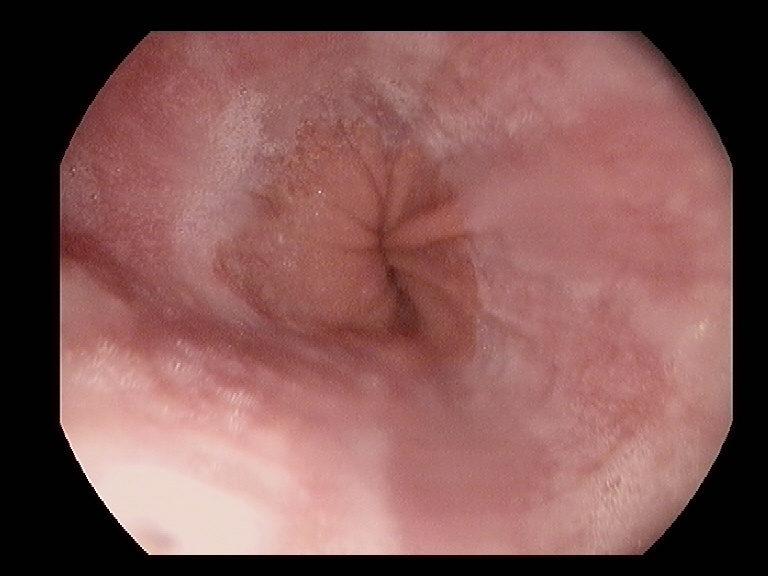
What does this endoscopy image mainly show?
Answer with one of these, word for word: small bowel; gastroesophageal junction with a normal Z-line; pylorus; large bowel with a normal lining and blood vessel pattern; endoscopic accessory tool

gastroesophageal junction with a normal Z-line